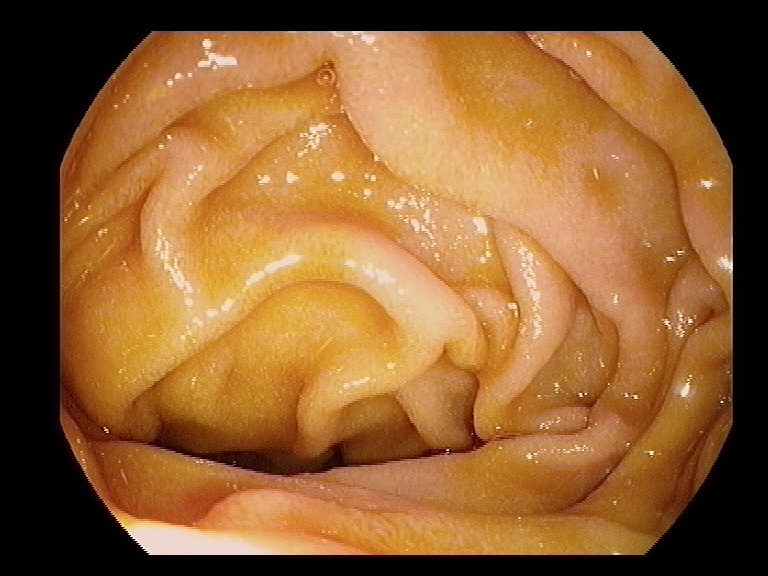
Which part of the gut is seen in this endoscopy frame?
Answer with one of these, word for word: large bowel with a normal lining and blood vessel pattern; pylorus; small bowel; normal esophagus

small bowel